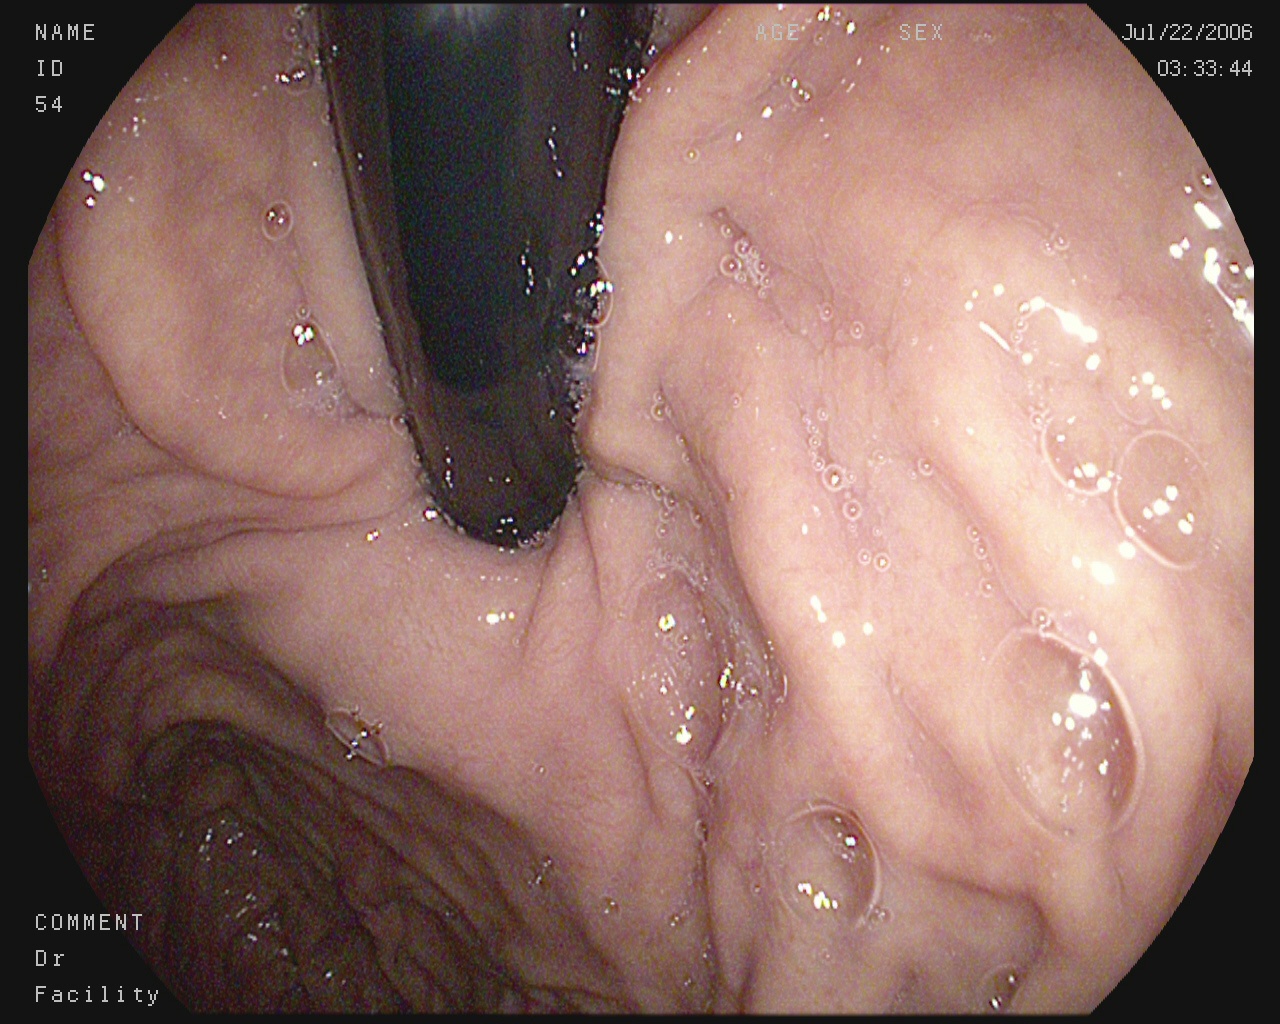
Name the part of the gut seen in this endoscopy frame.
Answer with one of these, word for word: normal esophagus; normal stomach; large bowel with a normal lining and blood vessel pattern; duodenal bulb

normal stomach